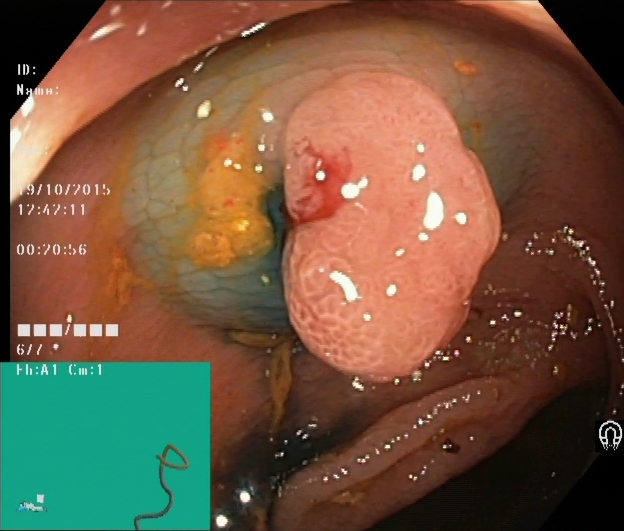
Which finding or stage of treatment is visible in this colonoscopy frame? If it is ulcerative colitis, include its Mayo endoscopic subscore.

dyed and lifted polyp (pre-resection)